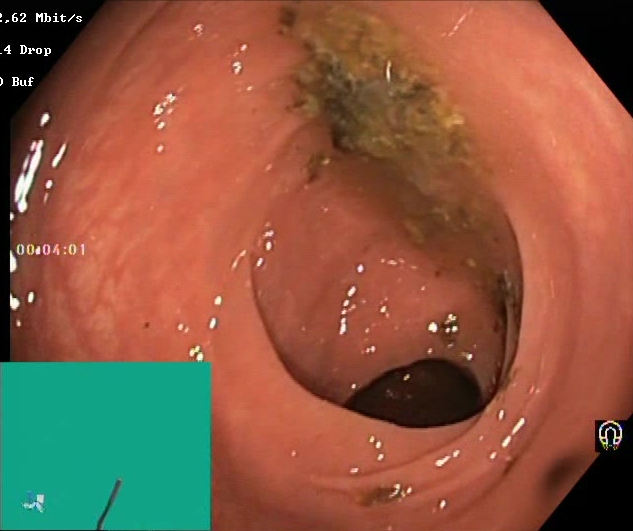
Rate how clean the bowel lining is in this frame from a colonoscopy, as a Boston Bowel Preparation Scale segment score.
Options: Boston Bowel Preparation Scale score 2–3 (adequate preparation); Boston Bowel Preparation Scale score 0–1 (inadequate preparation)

Boston Bowel Preparation Scale score 0–1 (inadequate preparation)